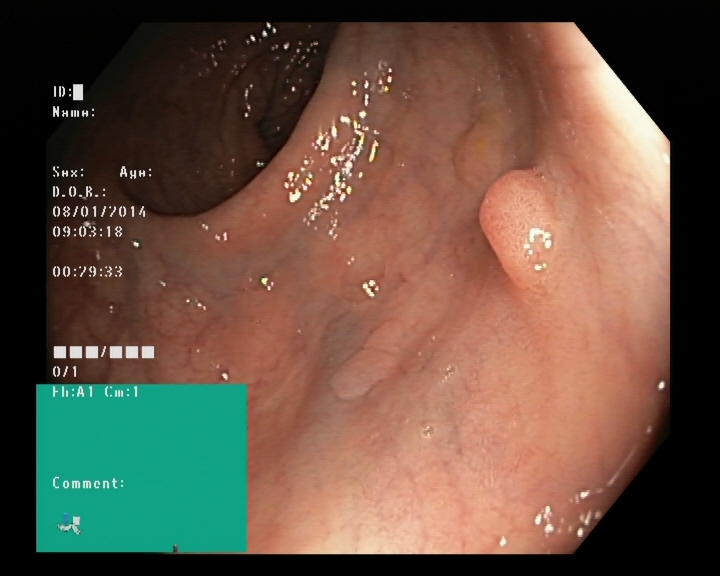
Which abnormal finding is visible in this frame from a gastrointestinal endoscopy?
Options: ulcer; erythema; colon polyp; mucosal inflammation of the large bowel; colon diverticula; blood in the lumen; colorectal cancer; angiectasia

colon polyp